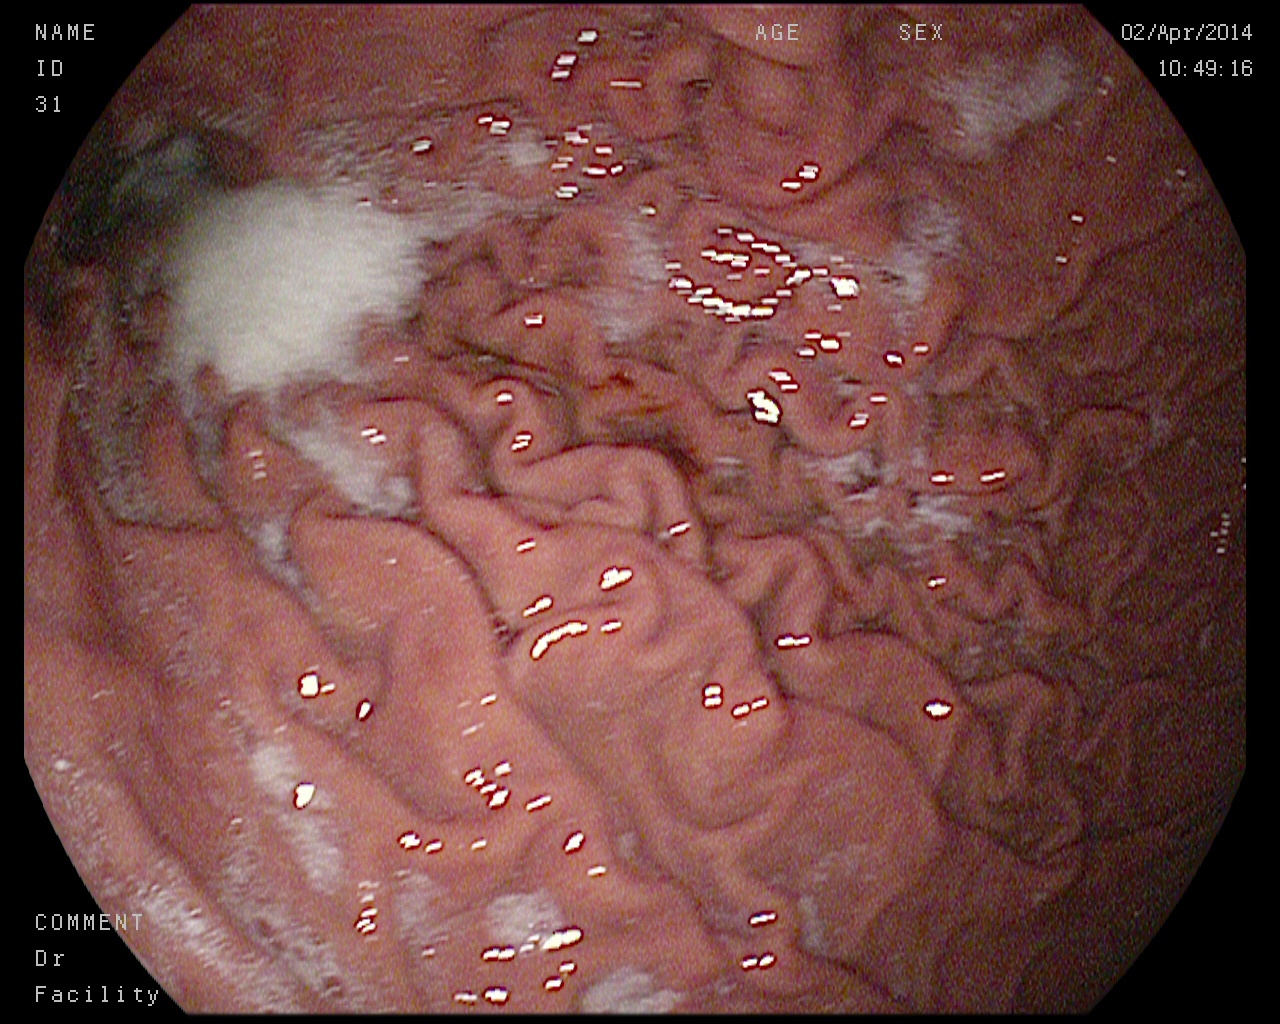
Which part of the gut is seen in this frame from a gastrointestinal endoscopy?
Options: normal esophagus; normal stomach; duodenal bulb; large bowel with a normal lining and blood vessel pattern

normal stomach